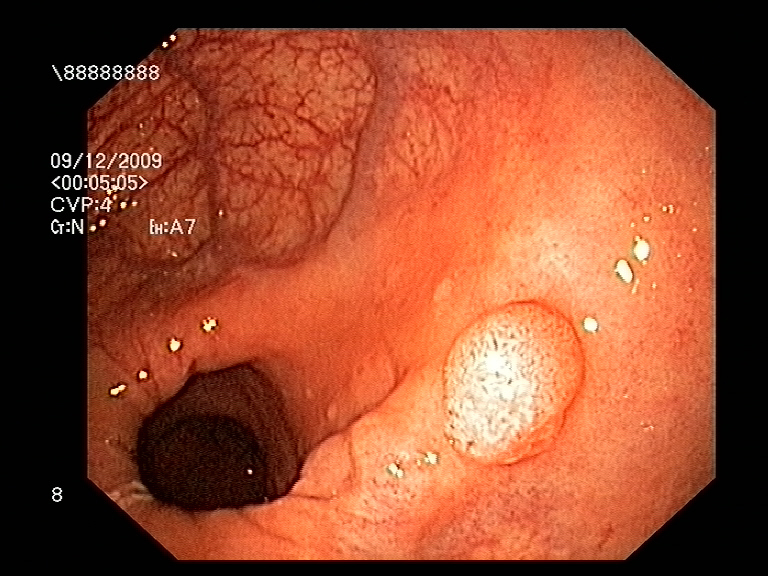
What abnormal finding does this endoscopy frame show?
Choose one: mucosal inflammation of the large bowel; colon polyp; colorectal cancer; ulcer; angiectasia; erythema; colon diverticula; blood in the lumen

colon polyp